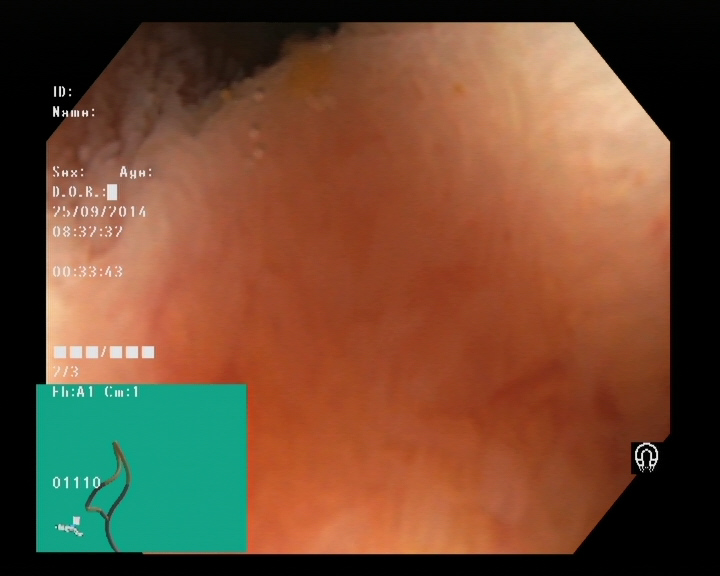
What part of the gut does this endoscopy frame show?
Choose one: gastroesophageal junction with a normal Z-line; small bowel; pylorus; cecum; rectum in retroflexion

small bowel